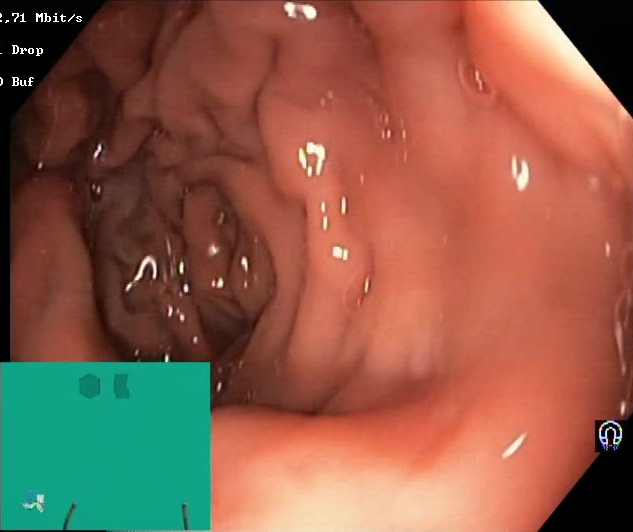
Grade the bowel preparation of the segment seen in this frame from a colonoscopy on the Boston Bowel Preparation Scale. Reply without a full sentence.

Boston Bowel Preparation Scale score 2–3 (adequate preparation)